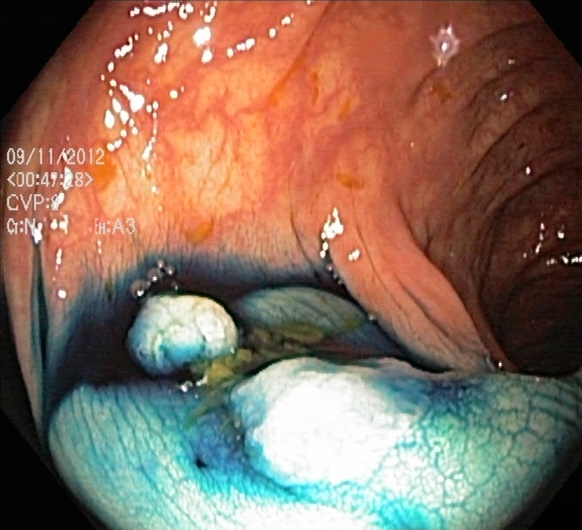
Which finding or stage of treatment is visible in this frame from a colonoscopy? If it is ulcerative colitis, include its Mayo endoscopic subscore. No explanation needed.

dyed and lifted polyp (pre-resection)